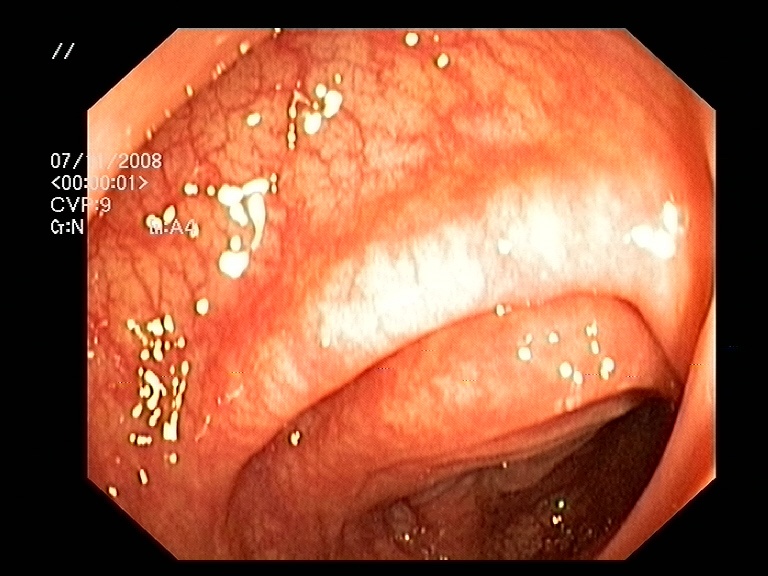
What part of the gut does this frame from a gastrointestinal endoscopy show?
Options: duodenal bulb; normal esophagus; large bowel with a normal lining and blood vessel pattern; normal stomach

large bowel with a normal lining and blood vessel pattern